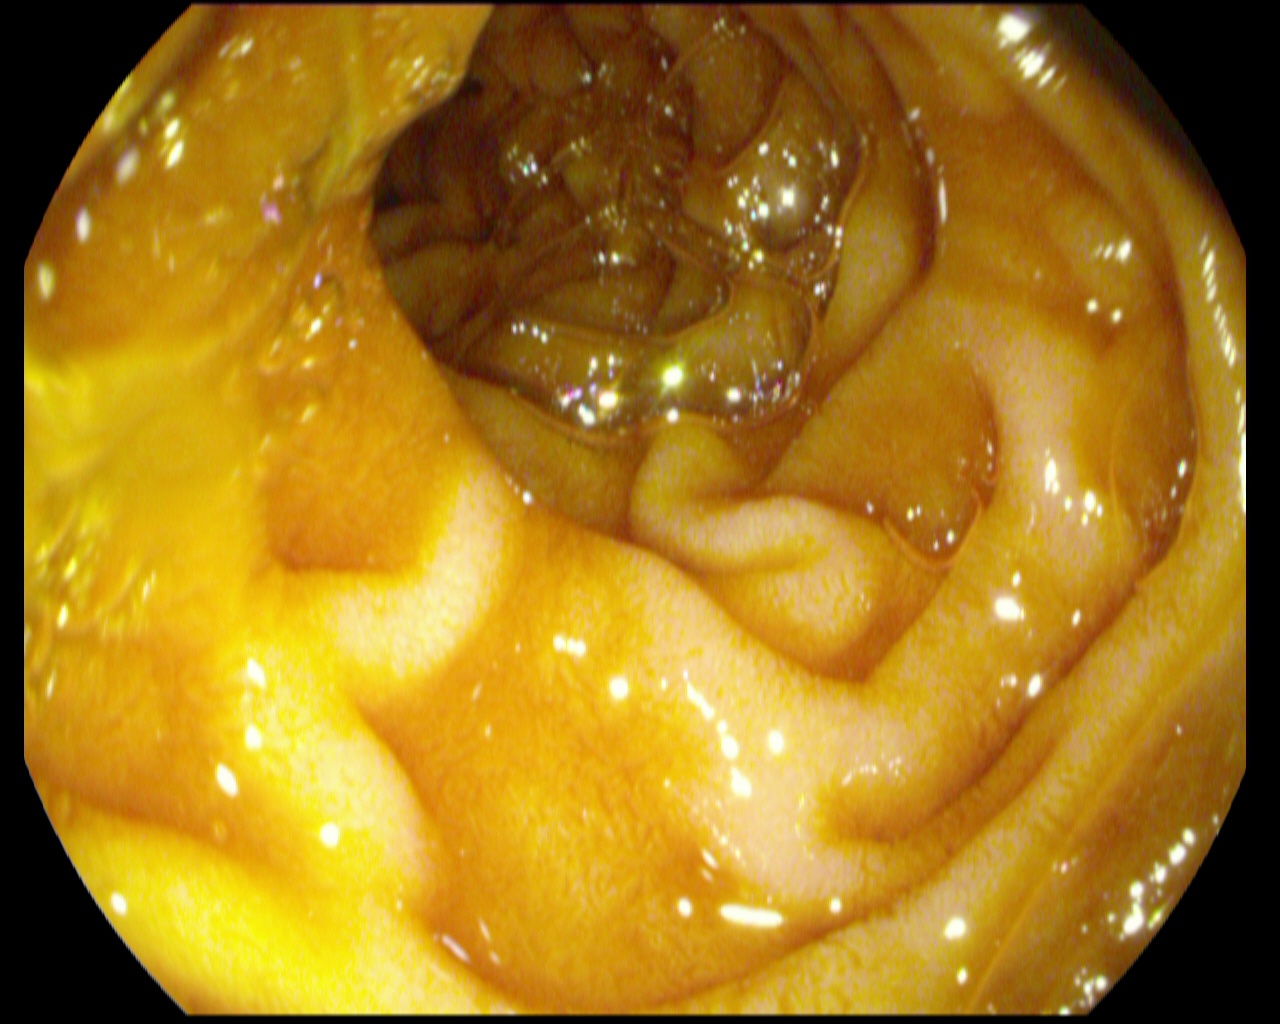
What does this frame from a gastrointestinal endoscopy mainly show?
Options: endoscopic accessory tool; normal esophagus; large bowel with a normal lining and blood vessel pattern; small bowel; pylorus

small bowel